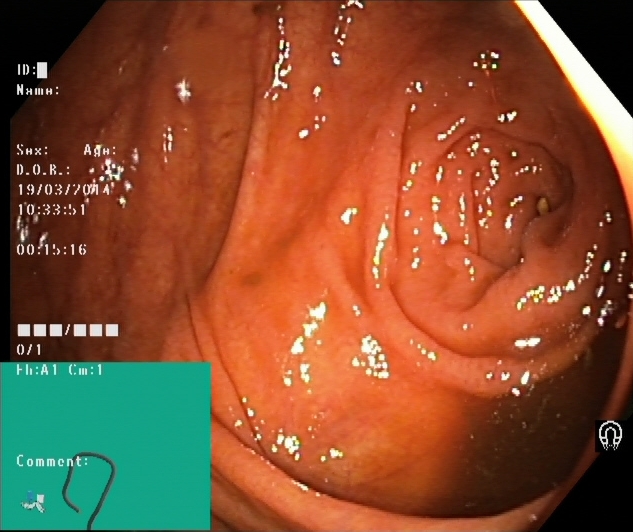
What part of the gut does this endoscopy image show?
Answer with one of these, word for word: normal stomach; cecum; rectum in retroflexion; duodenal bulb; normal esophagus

cecum